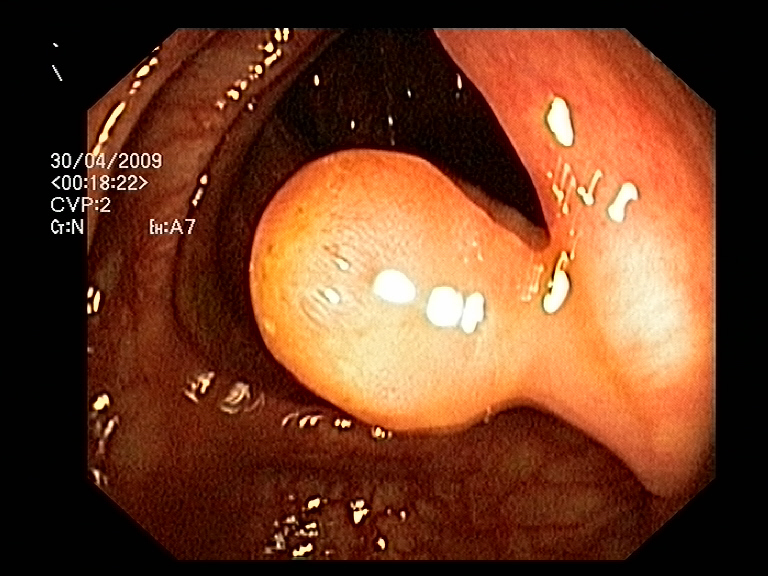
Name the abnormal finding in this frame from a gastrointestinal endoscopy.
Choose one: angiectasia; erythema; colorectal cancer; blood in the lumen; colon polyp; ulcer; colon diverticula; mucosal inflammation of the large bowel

colon polyp